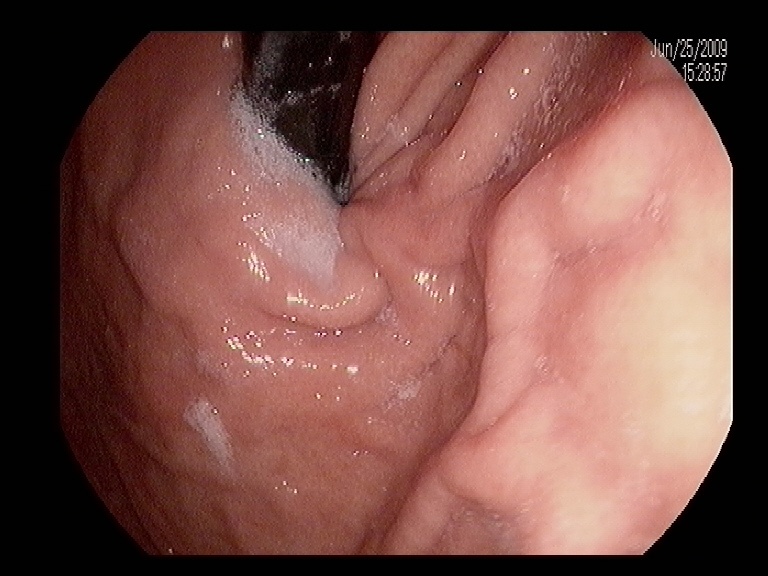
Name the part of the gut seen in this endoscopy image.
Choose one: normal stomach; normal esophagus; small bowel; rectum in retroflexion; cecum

normal stomach